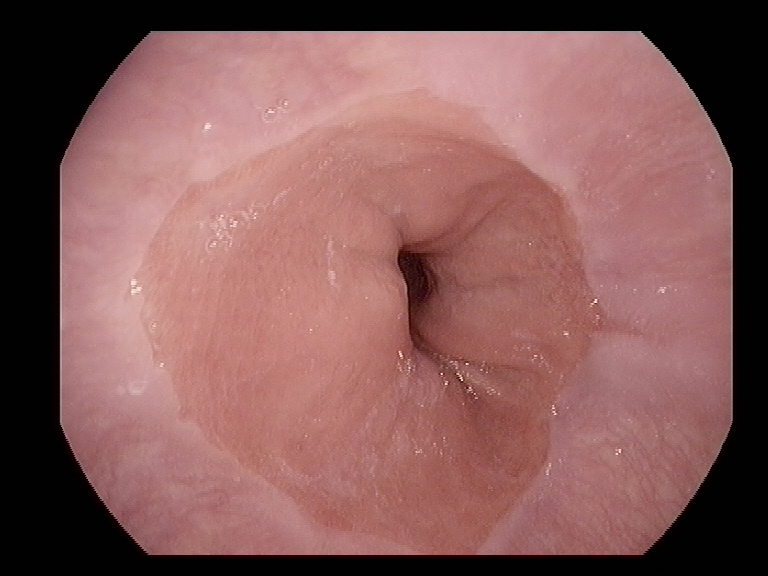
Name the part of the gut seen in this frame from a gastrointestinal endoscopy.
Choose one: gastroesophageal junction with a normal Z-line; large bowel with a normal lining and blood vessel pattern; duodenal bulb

gastroesophageal junction with a normal Z-line